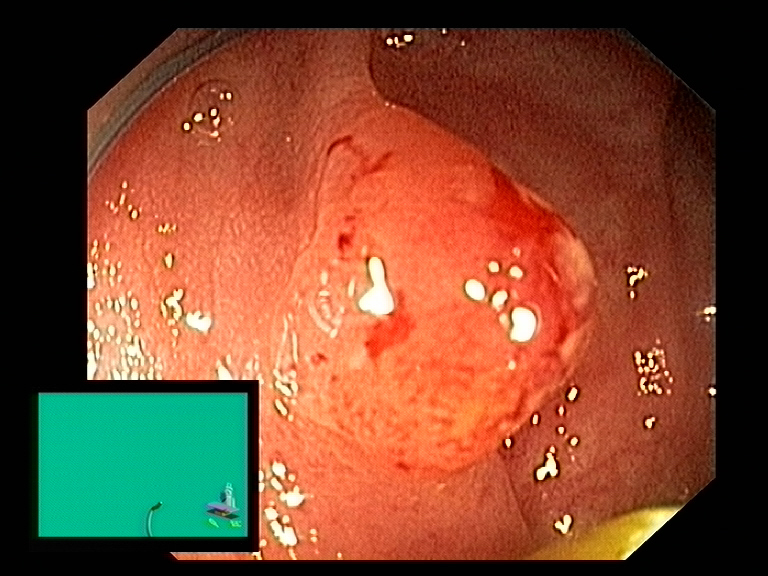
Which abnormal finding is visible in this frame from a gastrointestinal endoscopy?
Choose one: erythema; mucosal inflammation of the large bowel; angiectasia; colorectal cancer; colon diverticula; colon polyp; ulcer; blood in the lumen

colon polyp